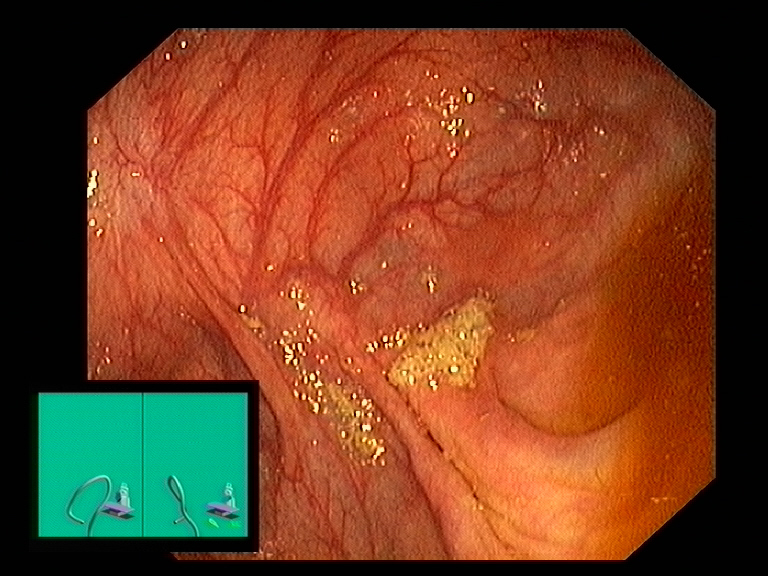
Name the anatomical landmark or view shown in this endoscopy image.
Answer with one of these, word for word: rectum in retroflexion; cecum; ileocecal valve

cecum